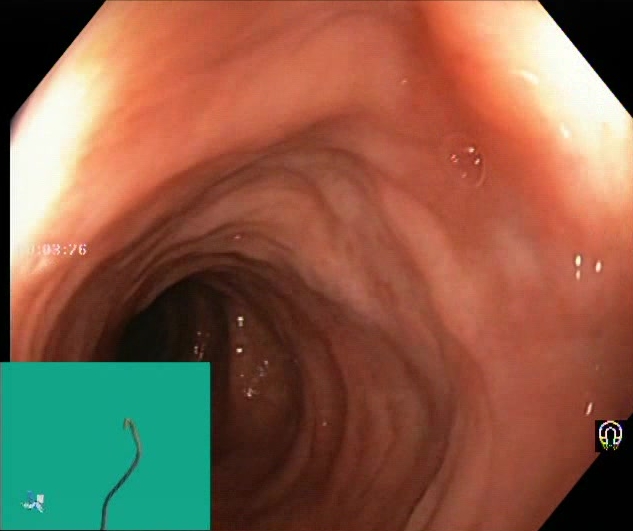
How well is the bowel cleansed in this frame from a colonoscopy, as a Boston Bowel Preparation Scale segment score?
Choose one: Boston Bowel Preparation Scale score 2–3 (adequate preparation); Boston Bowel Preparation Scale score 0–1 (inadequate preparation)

Boston Bowel Preparation Scale score 2–3 (adequate preparation)